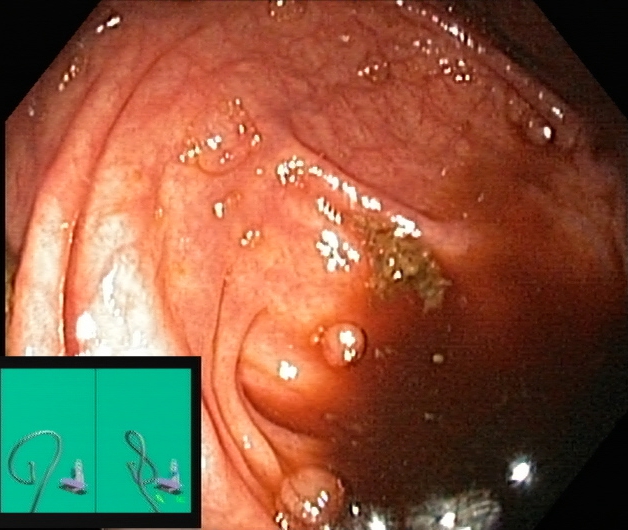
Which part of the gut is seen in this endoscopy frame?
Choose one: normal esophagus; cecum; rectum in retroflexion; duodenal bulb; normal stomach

cecum